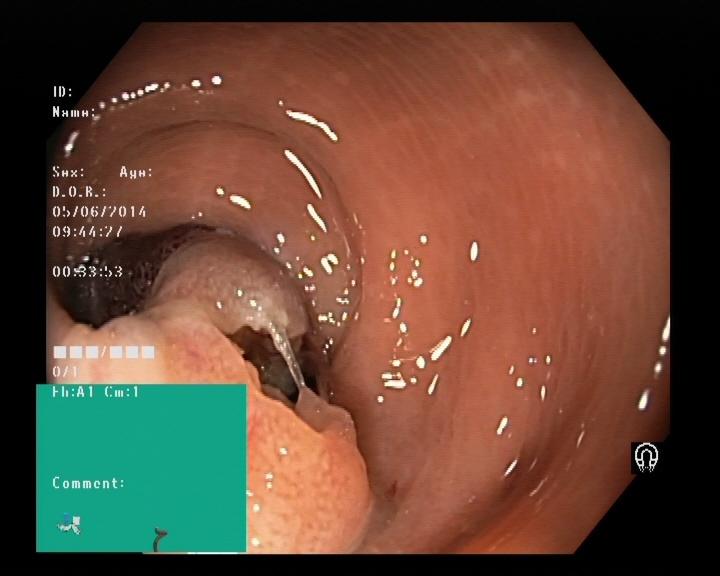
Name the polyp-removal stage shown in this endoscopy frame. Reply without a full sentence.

resected polyp